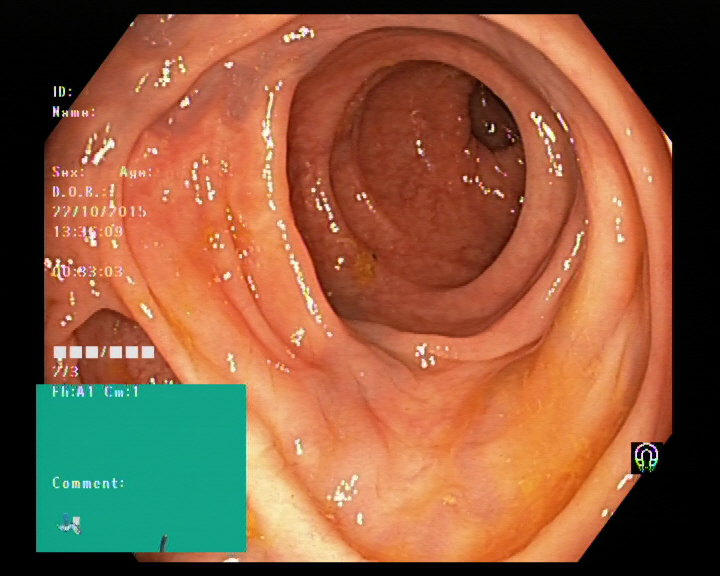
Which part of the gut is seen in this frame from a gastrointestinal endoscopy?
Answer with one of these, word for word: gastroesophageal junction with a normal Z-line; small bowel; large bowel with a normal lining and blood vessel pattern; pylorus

large bowel with a normal lining and blood vessel pattern